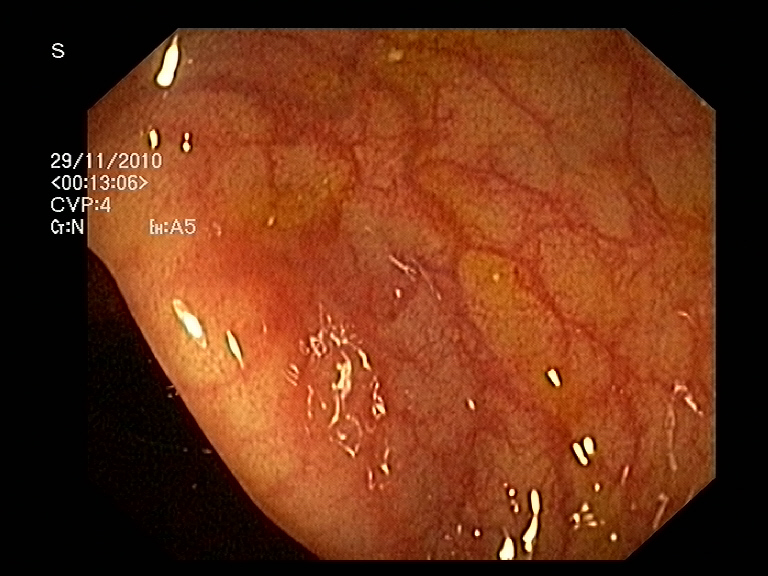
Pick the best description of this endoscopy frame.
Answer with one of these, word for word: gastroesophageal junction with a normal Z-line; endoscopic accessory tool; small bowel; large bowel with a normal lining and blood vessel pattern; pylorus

large bowel with a normal lining and blood vessel pattern